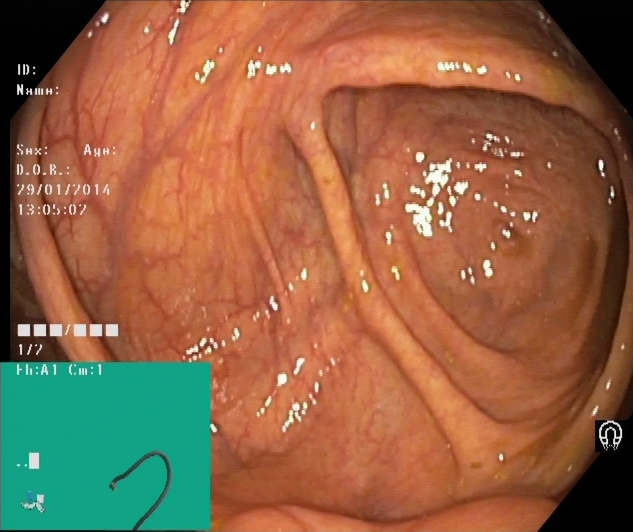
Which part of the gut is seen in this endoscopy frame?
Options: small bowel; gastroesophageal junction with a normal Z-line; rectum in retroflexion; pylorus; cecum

cecum